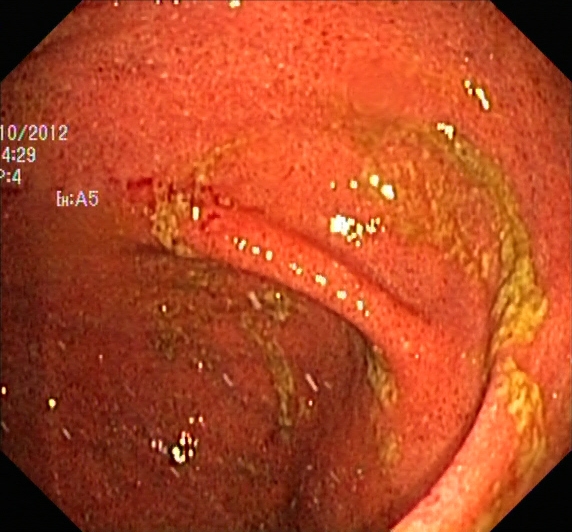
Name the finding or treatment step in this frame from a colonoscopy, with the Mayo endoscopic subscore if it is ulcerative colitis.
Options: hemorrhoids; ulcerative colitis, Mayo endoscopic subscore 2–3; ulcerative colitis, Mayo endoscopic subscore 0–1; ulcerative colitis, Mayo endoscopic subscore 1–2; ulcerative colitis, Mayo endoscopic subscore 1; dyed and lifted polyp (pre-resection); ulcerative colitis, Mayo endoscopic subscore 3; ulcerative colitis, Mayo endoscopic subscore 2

ulcerative colitis, Mayo endoscopic subscore 2